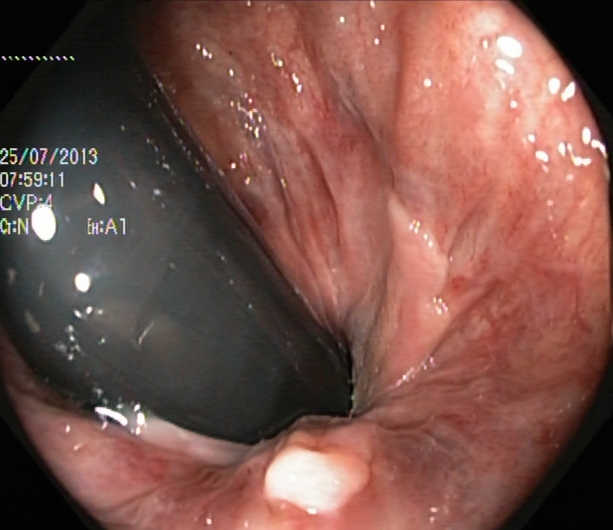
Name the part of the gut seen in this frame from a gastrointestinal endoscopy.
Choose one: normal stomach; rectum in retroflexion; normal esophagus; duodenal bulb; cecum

rectum in retroflexion